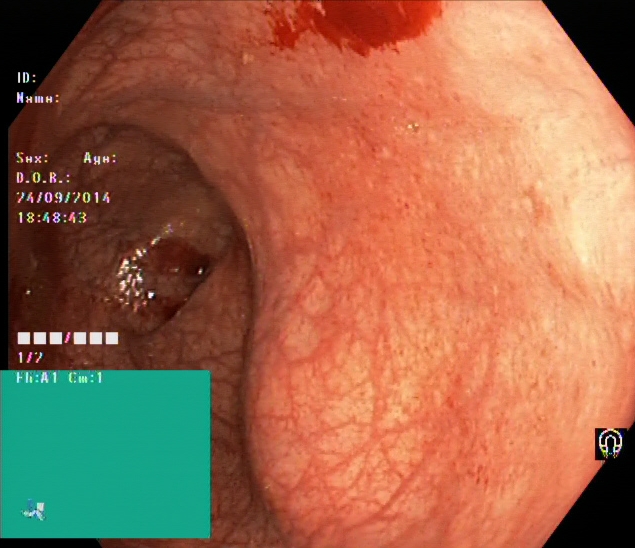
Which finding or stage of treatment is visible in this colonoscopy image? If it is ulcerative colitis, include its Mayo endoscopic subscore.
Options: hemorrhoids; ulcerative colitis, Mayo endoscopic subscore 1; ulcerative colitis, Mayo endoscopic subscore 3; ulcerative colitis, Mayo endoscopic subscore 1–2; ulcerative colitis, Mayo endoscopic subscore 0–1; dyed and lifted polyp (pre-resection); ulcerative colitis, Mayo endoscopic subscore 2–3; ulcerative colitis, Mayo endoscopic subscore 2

ulcerative colitis, Mayo endoscopic subscore 1